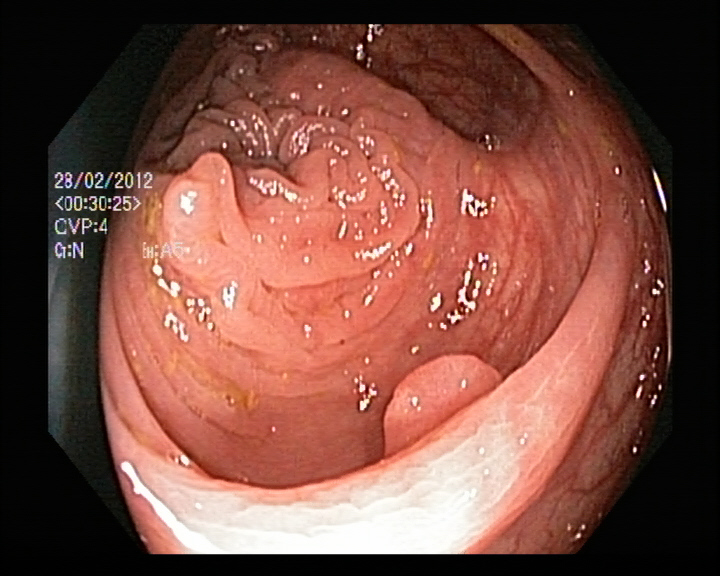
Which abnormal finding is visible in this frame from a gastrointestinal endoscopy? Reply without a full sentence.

colon polyp